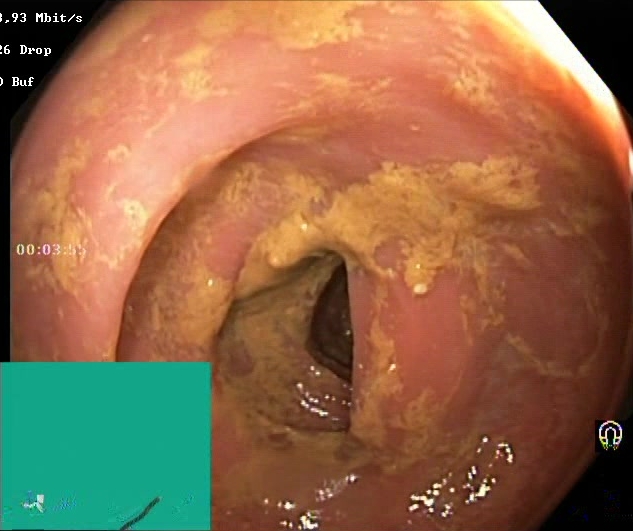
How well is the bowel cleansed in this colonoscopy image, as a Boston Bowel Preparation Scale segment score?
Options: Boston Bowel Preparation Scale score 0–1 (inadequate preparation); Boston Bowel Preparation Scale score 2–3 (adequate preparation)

Boston Bowel Preparation Scale score 0–1 (inadequate preparation)